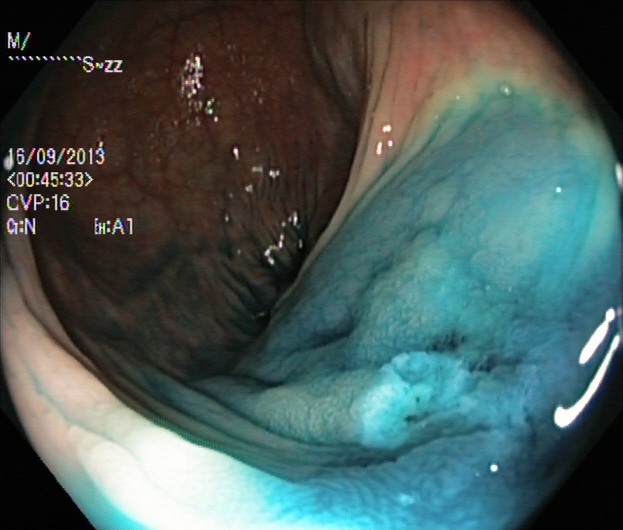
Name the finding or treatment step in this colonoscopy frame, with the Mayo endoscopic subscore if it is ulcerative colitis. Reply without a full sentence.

dyed and lifted polyp (pre-resection)